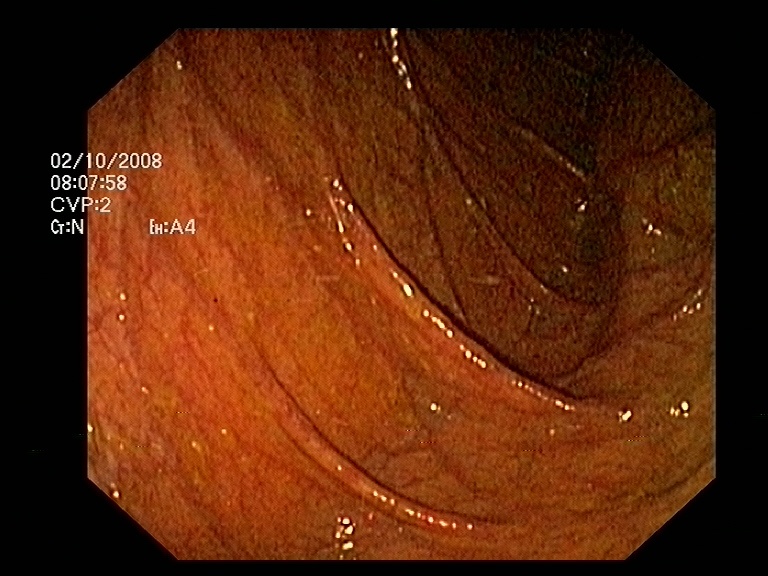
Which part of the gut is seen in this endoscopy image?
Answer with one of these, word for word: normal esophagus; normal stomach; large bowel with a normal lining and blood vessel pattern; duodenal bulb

large bowel with a normal lining and blood vessel pattern